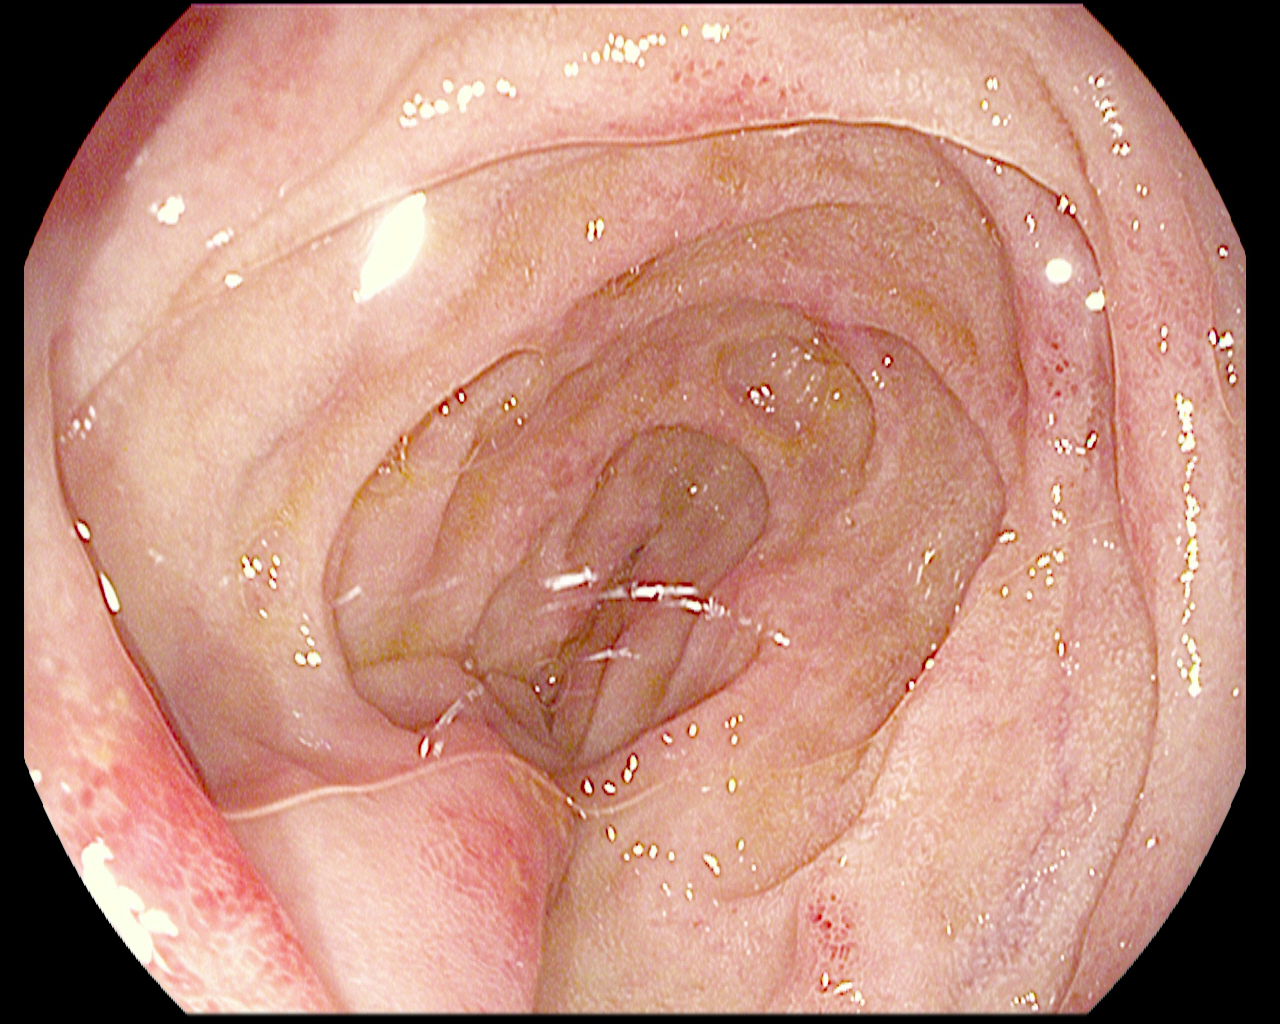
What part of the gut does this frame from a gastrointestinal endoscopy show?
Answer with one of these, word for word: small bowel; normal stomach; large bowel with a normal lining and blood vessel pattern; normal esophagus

small bowel